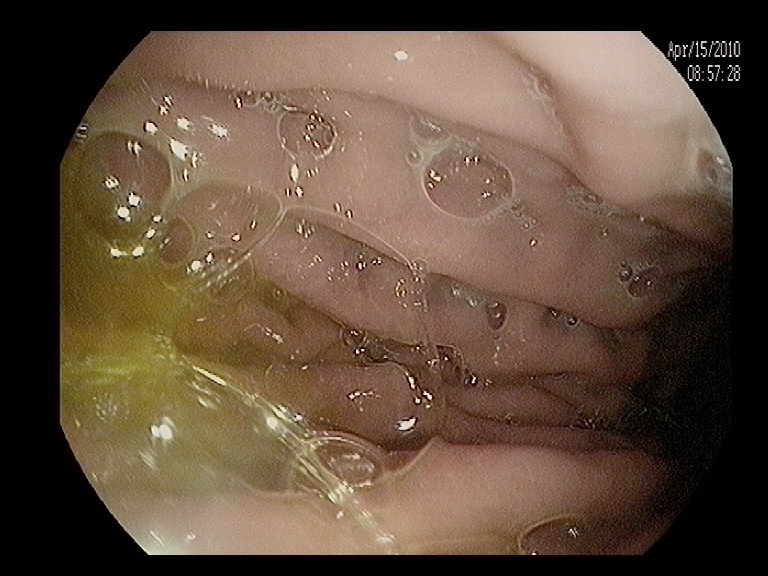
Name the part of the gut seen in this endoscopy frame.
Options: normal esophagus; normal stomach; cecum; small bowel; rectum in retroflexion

normal stomach